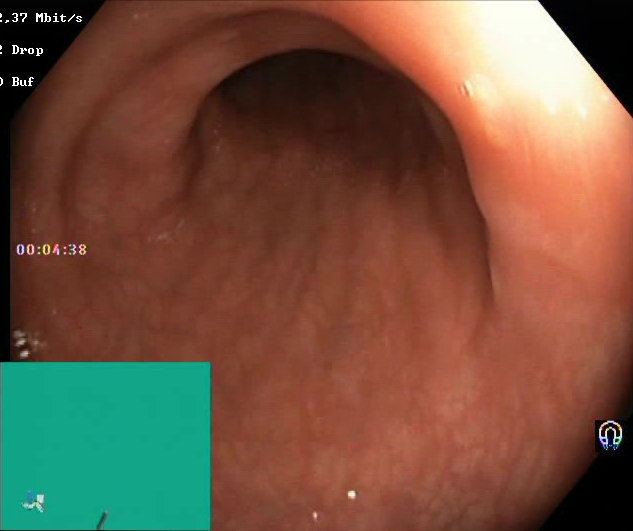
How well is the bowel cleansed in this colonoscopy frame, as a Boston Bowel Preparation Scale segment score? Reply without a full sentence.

Boston Bowel Preparation Scale score 2–3 (adequate preparation)